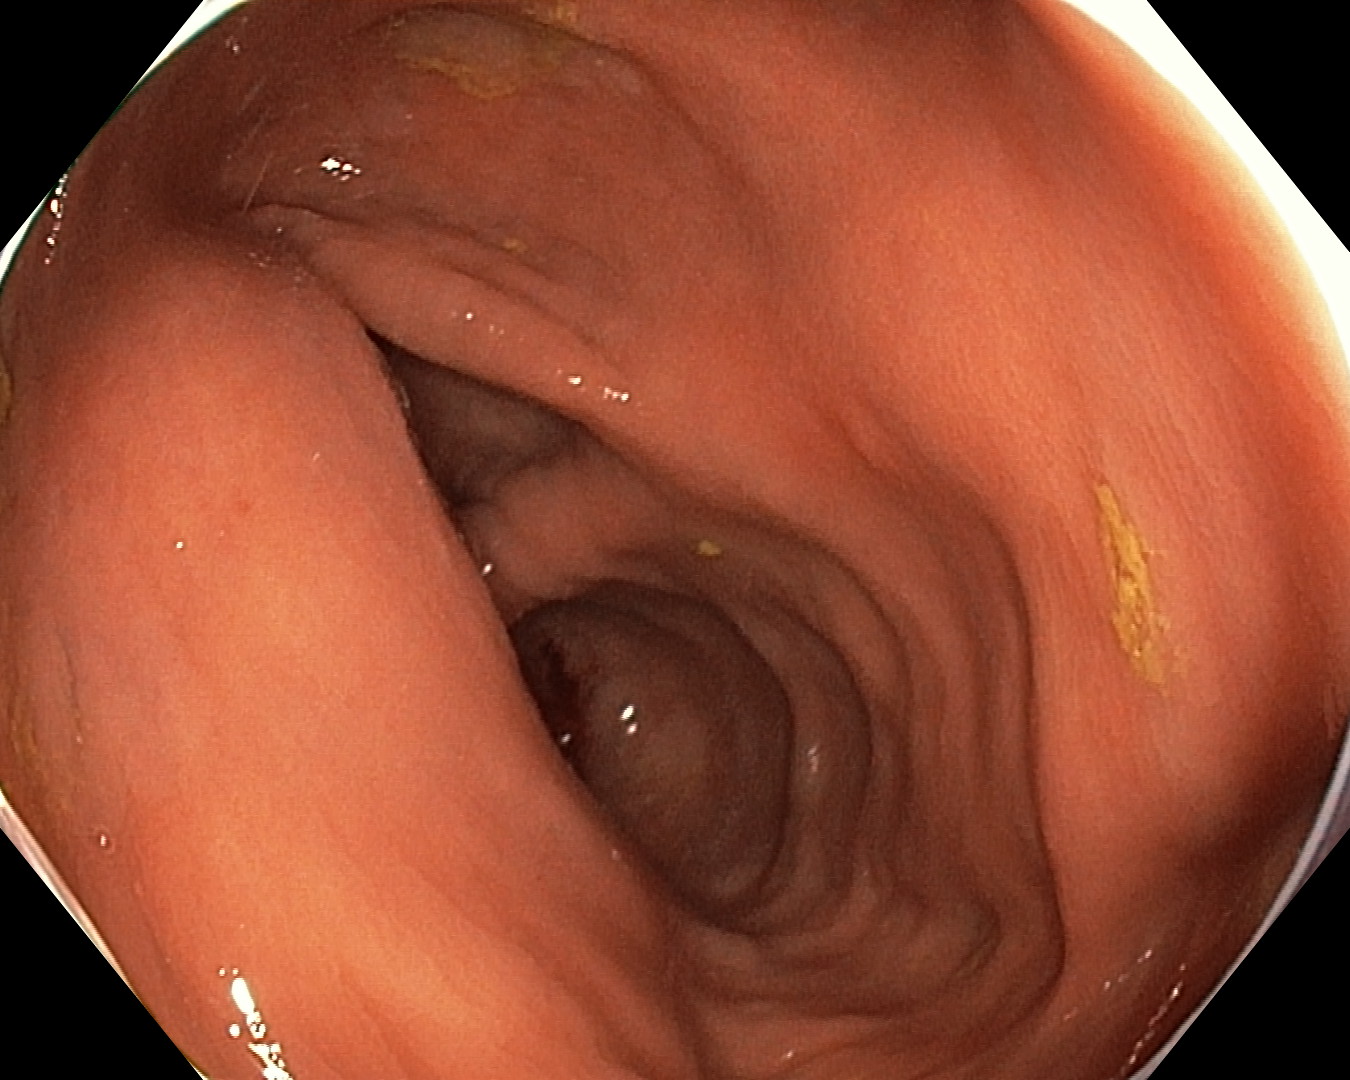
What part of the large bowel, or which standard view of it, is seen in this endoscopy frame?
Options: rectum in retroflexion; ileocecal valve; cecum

ileocecal valve